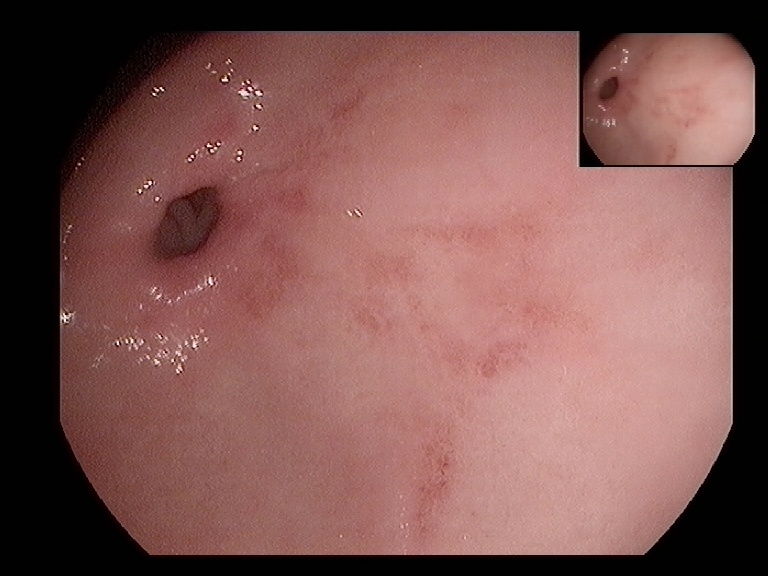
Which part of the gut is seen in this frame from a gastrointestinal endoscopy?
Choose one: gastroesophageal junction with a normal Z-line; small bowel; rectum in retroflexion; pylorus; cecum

pylorus